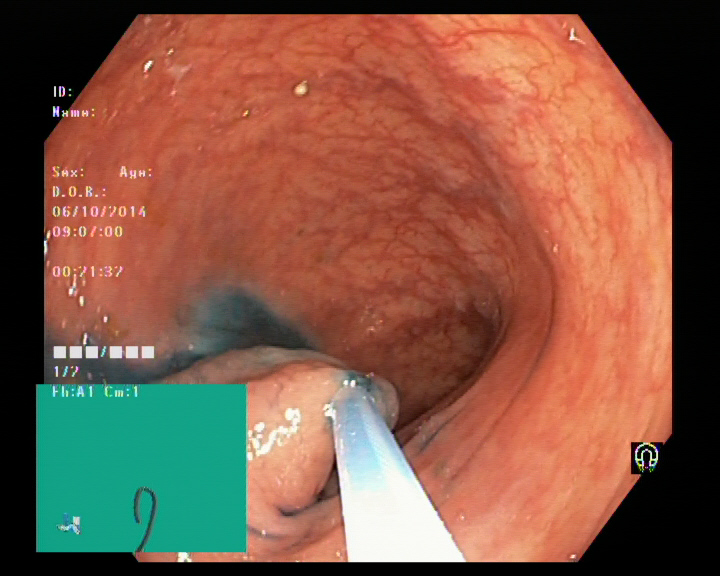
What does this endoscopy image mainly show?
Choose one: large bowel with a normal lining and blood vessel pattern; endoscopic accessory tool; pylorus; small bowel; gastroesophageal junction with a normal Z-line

endoscopic accessory tool